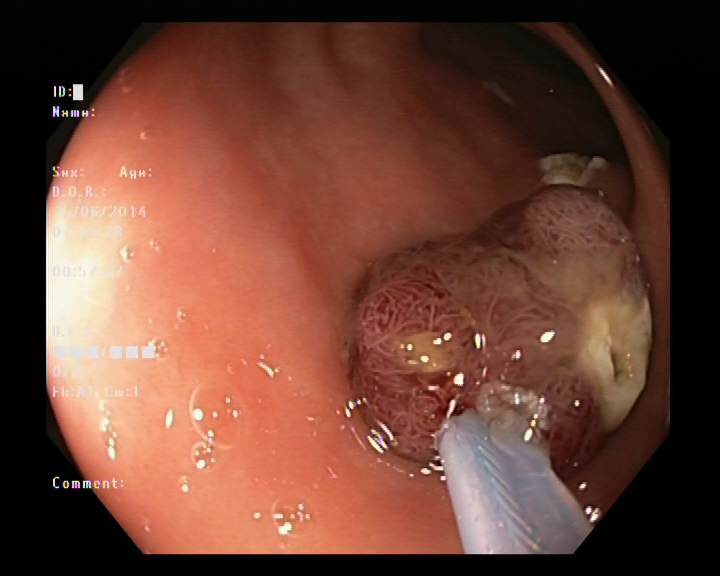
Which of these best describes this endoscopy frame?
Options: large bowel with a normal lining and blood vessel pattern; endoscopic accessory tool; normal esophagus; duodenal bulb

endoscopic accessory tool